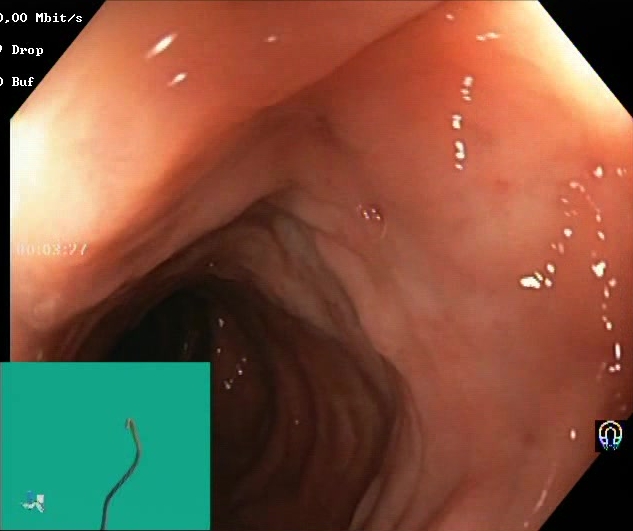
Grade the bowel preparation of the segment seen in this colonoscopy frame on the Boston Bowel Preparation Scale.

Boston Bowel Preparation Scale score 2–3 (adequate preparation)